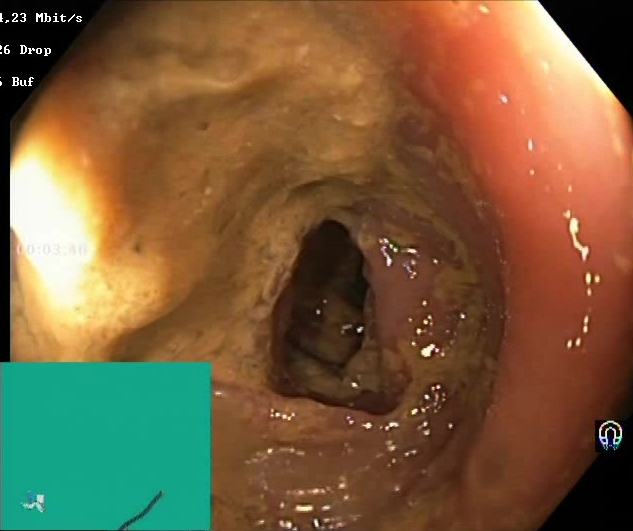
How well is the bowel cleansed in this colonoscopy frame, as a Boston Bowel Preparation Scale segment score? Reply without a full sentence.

Boston Bowel Preparation Scale score 0–1 (inadequate preparation)